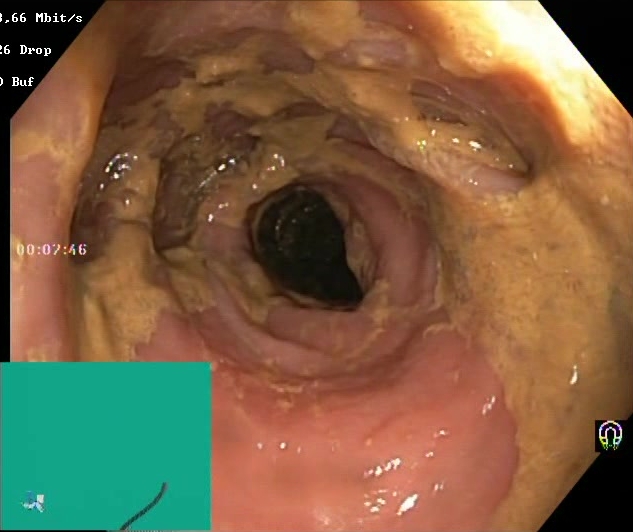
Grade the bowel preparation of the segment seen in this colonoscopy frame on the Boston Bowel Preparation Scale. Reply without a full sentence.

Boston Bowel Preparation Scale score 0–1 (inadequate preparation)